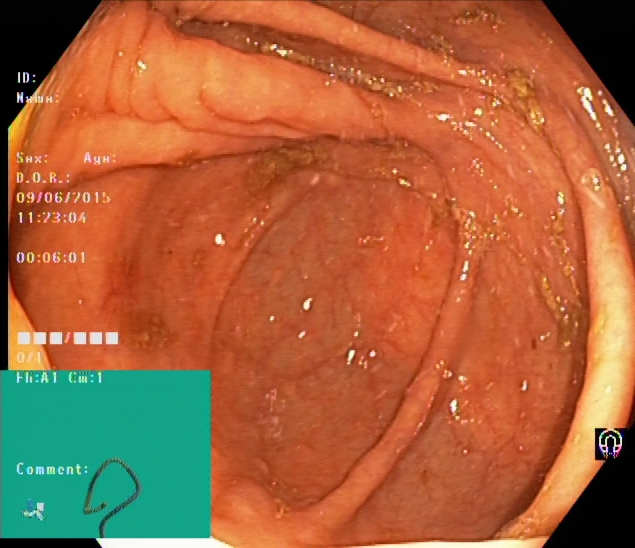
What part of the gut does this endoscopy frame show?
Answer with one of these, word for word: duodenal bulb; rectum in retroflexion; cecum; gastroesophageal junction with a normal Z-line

cecum